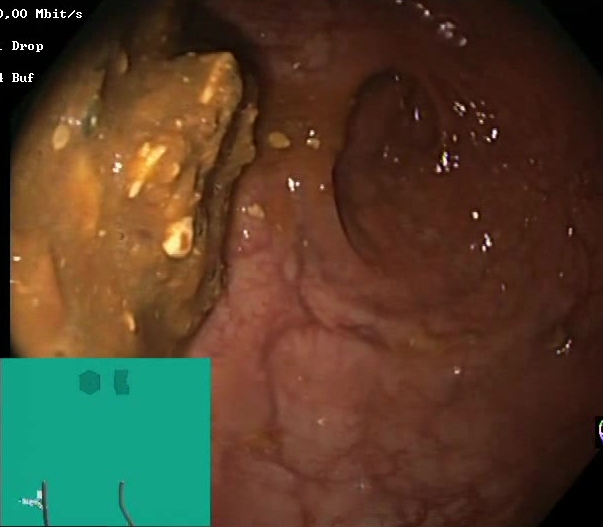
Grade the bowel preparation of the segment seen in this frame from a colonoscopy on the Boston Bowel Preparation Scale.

Boston Bowel Preparation Scale score 0–1 (inadequate preparation)